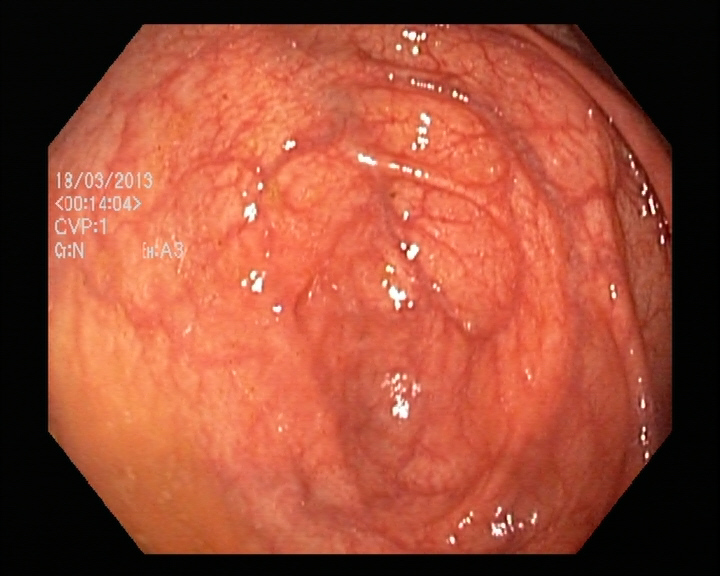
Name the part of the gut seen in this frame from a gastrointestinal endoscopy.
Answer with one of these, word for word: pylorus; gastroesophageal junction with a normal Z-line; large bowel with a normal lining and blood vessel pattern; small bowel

large bowel with a normal lining and blood vessel pattern